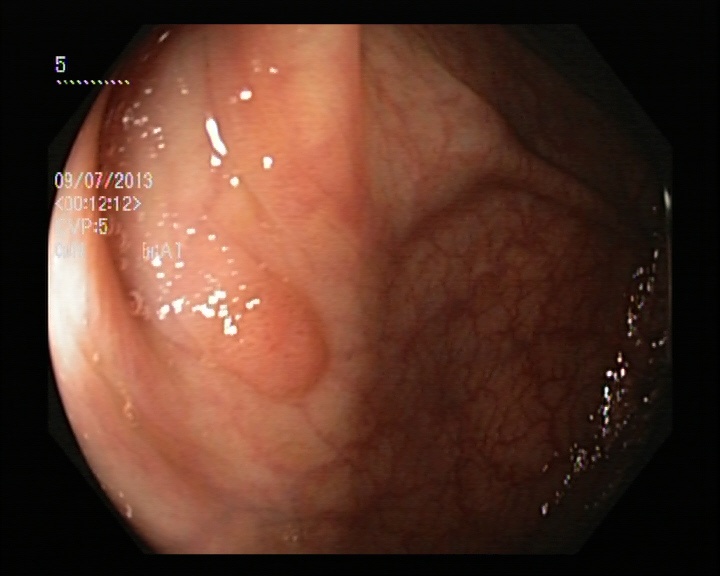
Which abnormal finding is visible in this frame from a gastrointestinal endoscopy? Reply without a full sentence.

colon polyp